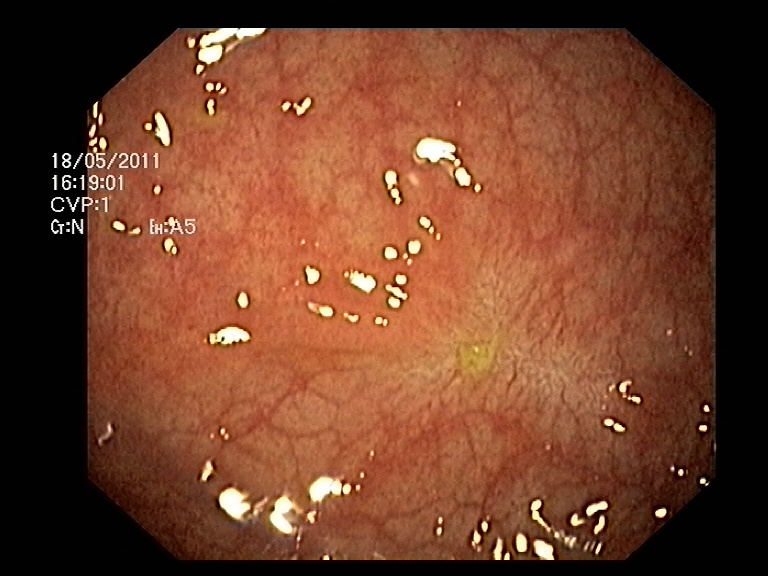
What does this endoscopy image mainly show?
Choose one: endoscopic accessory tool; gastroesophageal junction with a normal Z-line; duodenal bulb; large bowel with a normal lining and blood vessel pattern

large bowel with a normal lining and blood vessel pattern